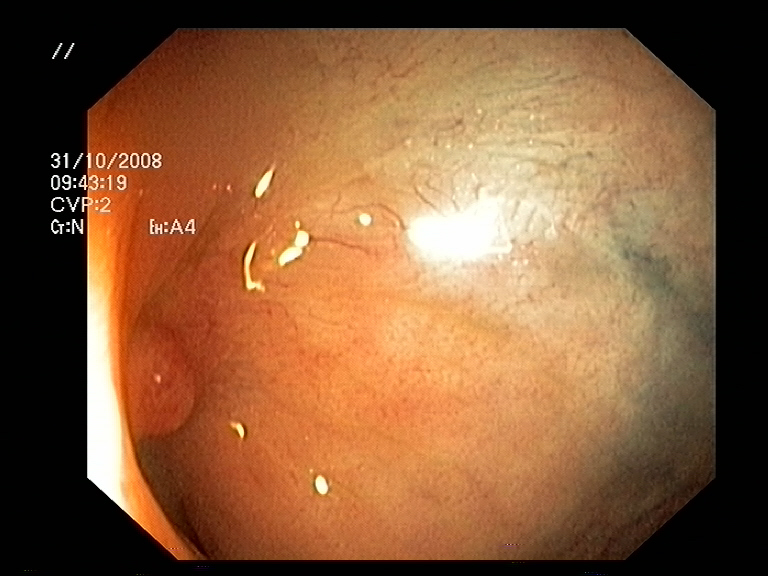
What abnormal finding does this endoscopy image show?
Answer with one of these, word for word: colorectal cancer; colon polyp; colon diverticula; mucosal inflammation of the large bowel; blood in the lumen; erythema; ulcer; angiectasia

colon polyp